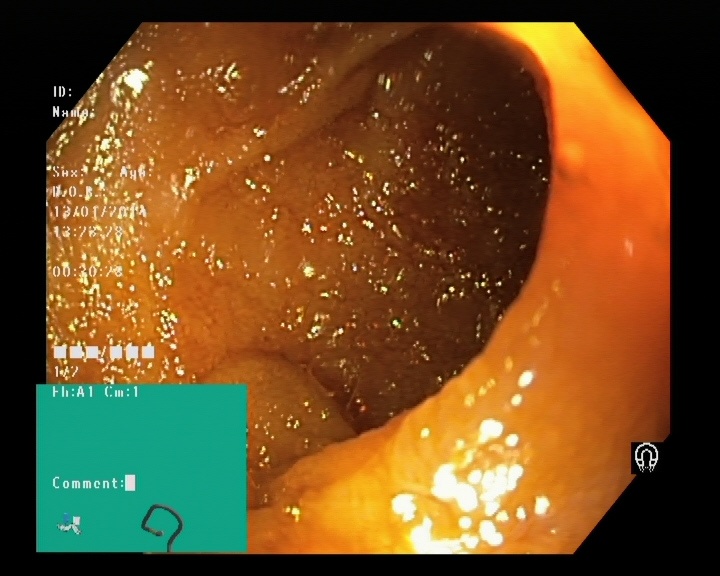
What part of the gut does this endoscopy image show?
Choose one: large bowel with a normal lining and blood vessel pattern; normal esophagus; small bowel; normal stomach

small bowel